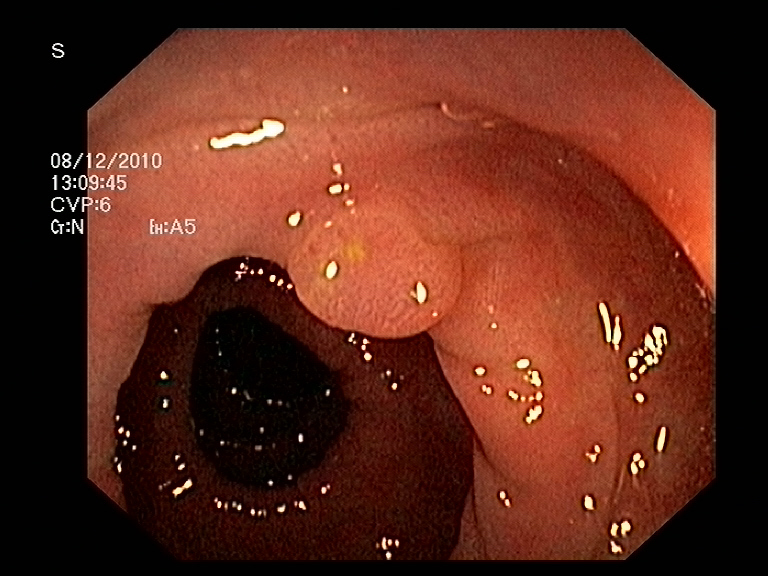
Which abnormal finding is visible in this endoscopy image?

colon polyp